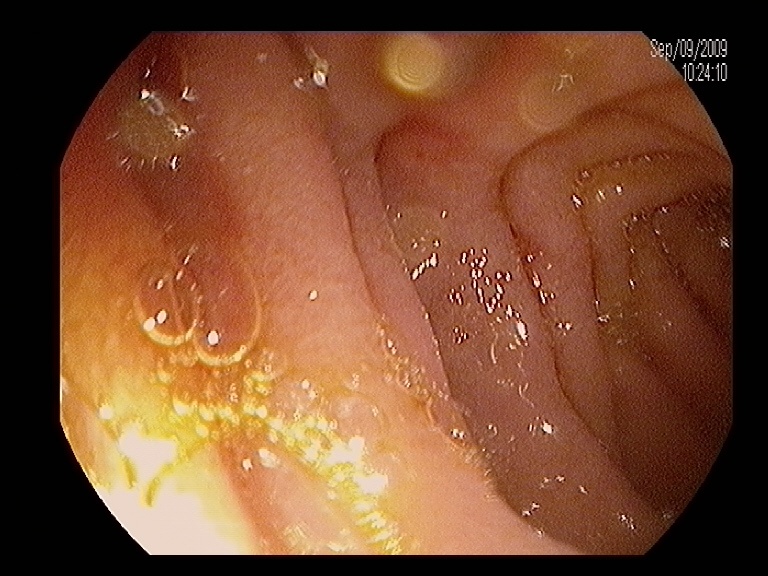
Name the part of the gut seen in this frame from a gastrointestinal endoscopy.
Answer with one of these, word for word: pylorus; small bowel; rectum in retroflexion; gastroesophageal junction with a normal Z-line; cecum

small bowel